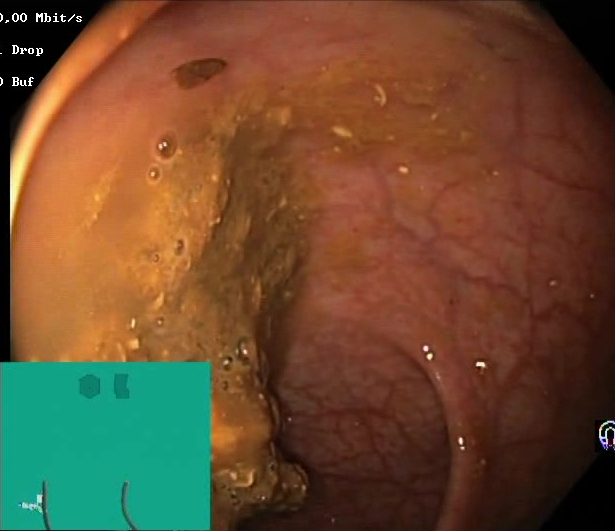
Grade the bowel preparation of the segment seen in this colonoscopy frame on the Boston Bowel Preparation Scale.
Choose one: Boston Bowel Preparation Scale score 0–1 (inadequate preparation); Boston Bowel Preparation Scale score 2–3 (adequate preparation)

Boston Bowel Preparation Scale score 0–1 (inadequate preparation)